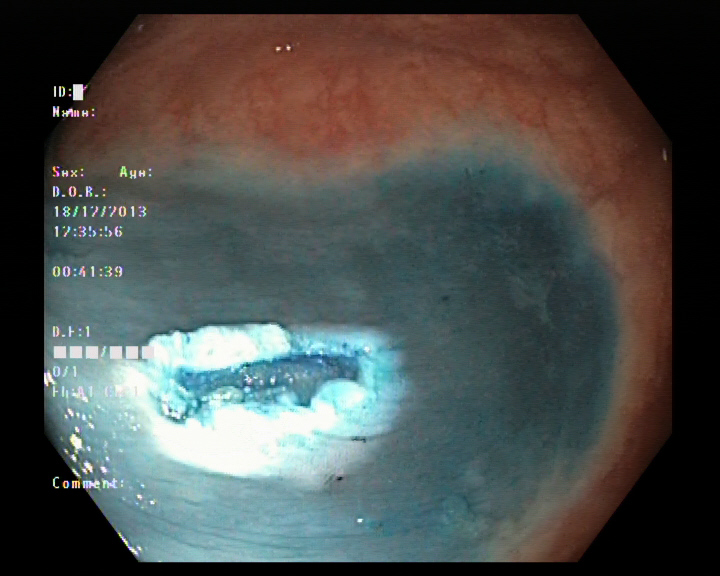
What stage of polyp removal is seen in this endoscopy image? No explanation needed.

dyed resection margin (post-polypectomy)